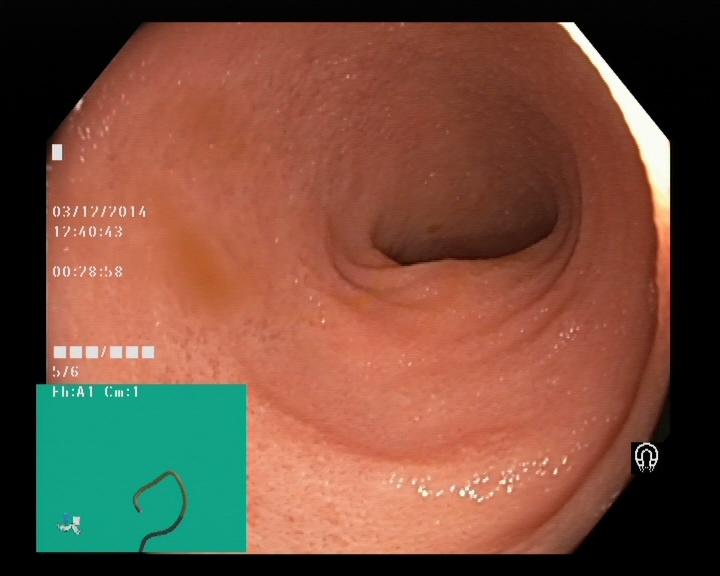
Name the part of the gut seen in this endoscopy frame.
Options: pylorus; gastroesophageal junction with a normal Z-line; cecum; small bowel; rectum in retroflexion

small bowel